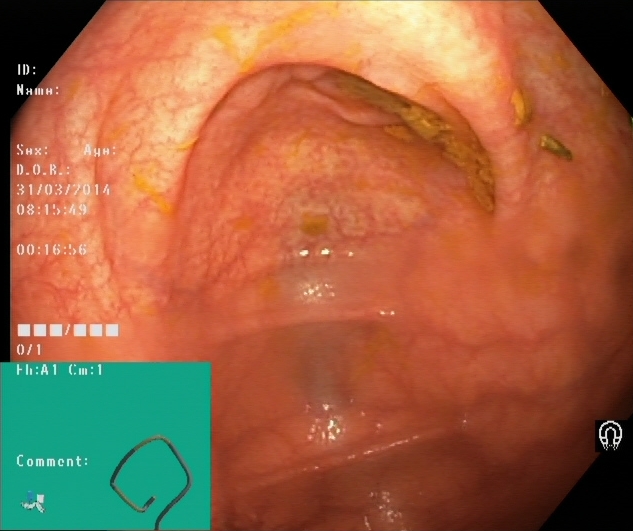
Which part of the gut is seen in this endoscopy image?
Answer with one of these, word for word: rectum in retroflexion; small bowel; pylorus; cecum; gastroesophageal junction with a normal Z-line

cecum